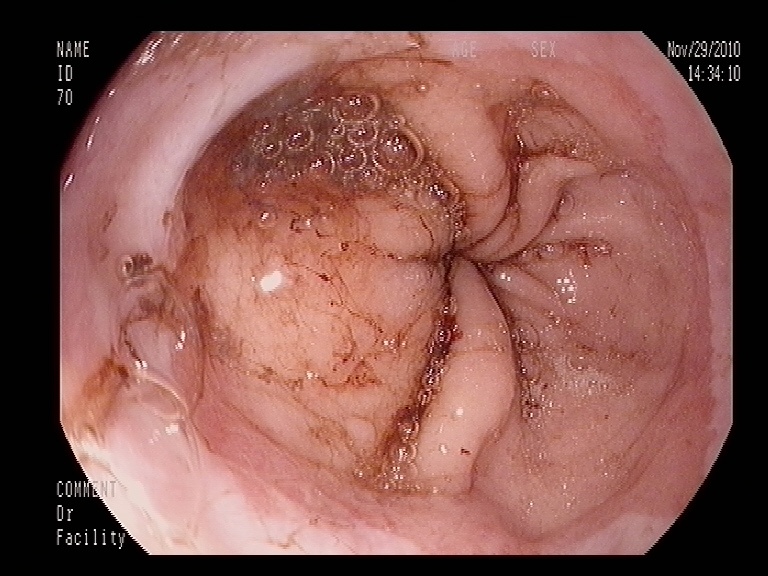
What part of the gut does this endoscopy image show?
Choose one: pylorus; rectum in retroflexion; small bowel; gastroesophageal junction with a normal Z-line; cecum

gastroesophageal junction with a normal Z-line